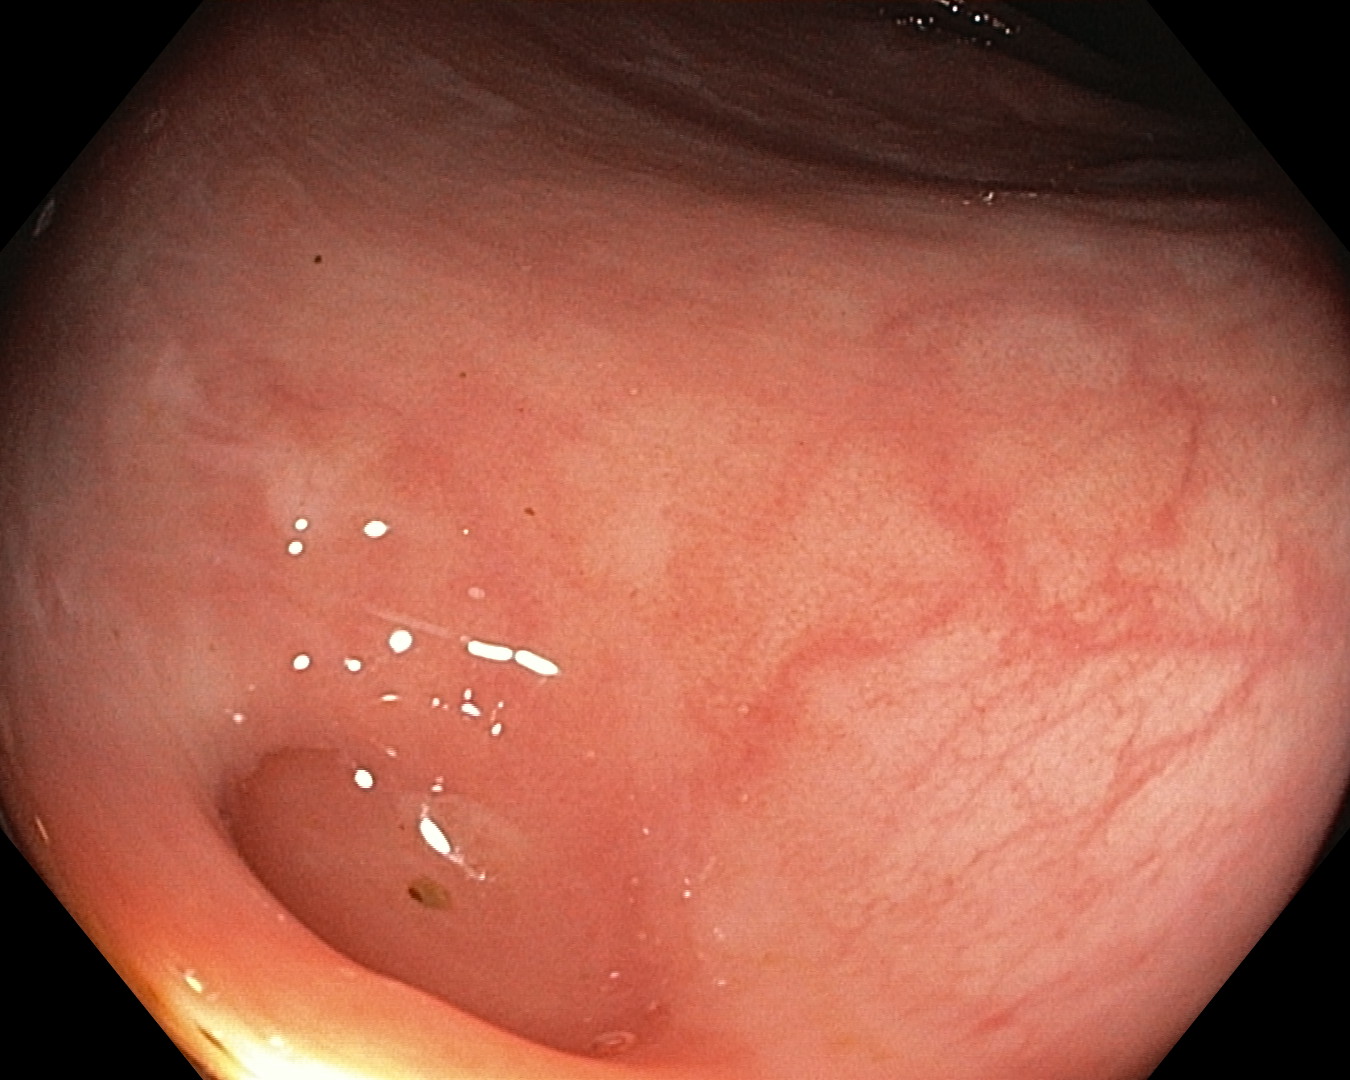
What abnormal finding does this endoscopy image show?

colon diverticula